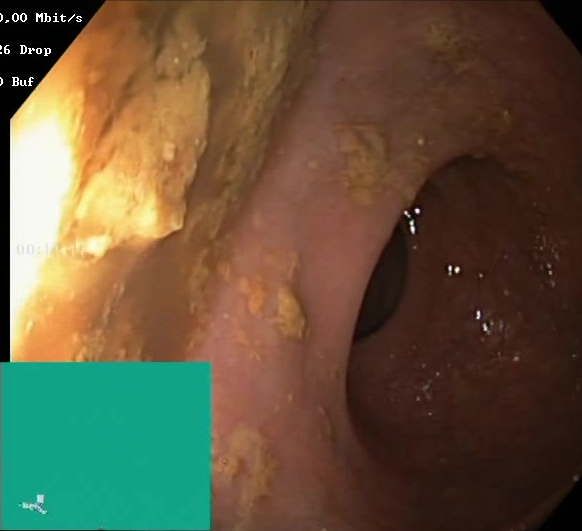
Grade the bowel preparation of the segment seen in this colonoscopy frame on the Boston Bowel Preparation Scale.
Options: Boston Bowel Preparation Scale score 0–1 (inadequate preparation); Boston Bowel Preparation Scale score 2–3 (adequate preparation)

Boston Bowel Preparation Scale score 0–1 (inadequate preparation)